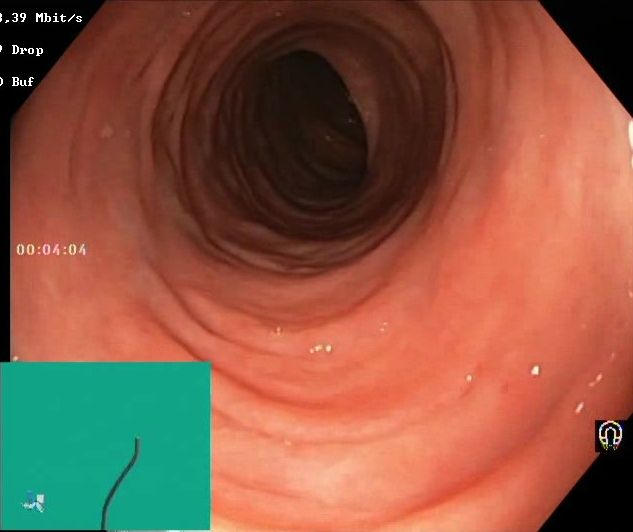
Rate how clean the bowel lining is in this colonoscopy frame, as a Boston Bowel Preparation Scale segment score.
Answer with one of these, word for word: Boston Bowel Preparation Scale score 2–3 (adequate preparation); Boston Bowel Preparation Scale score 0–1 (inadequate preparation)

Boston Bowel Preparation Scale score 2–3 (adequate preparation)